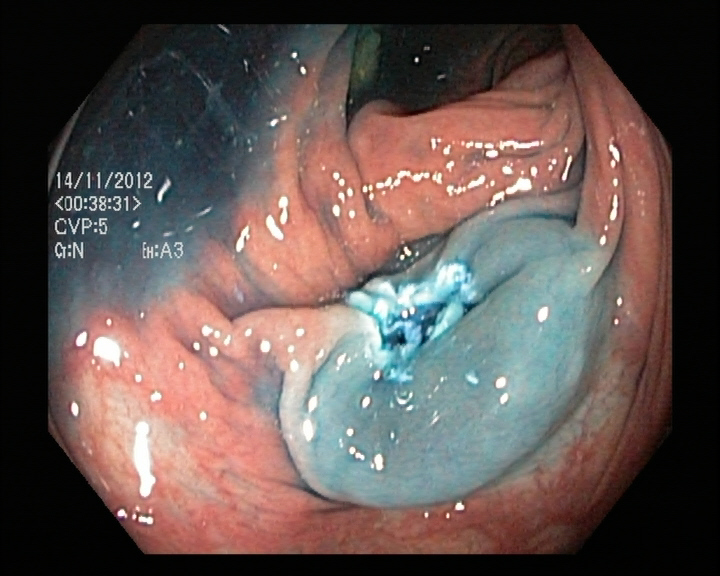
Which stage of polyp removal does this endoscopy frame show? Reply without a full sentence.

dyed resection margin (post-polypectomy)